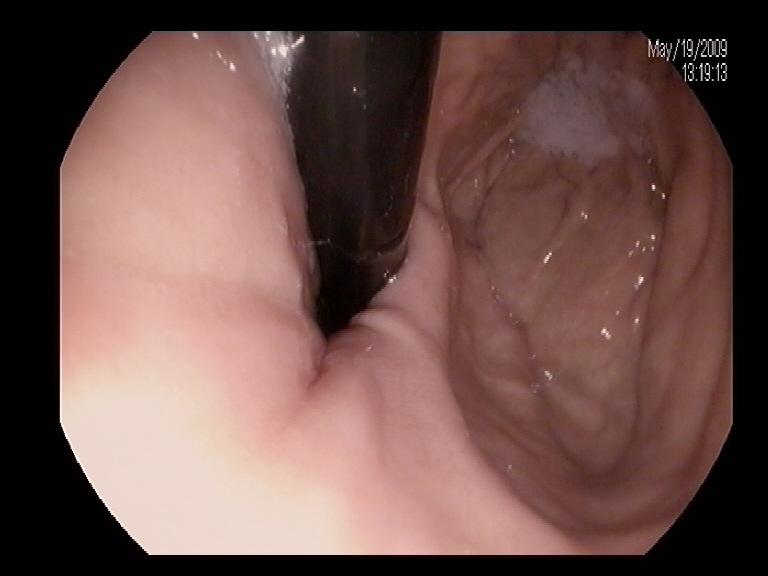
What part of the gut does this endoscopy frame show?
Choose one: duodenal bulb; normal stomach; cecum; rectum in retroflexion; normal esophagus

normal stomach